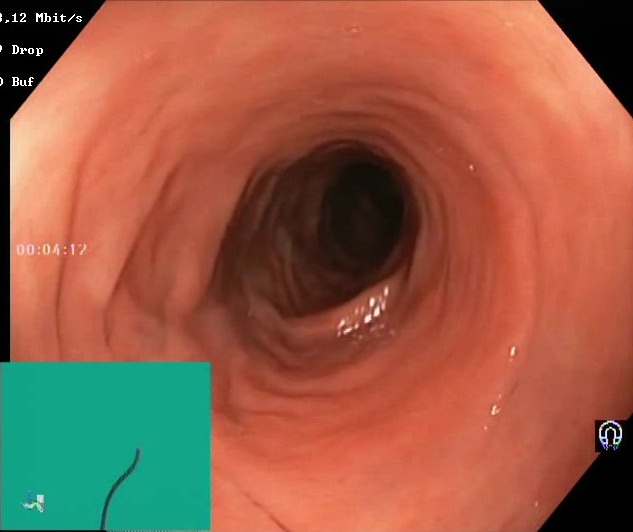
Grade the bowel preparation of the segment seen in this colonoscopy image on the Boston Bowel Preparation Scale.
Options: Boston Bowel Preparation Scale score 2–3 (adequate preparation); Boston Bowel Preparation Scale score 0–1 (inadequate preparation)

Boston Bowel Preparation Scale score 2–3 (adequate preparation)